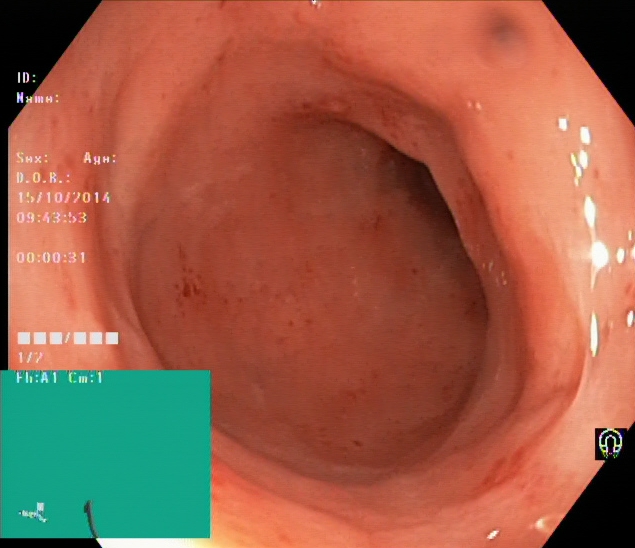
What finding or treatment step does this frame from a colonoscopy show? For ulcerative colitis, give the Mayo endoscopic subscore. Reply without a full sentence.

ulcerative colitis, Mayo endoscopic subscore 2